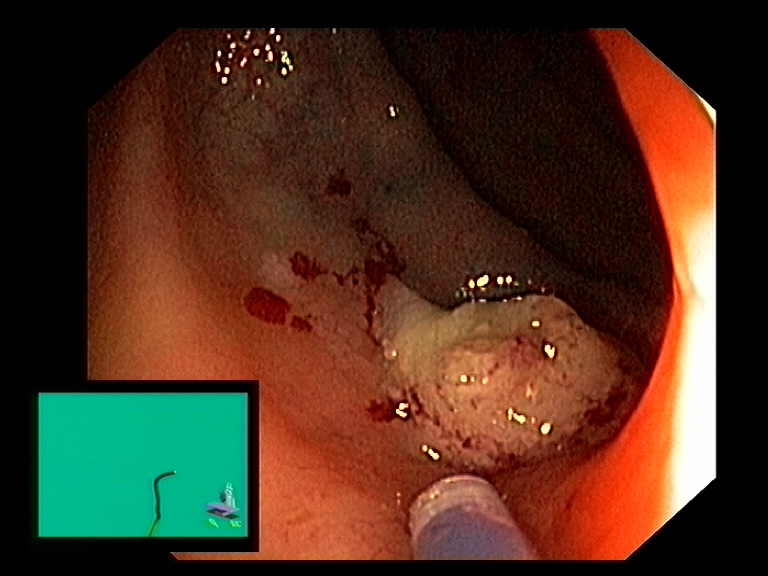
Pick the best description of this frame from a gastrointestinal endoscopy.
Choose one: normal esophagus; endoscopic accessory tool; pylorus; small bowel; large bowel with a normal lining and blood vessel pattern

endoscopic accessory tool